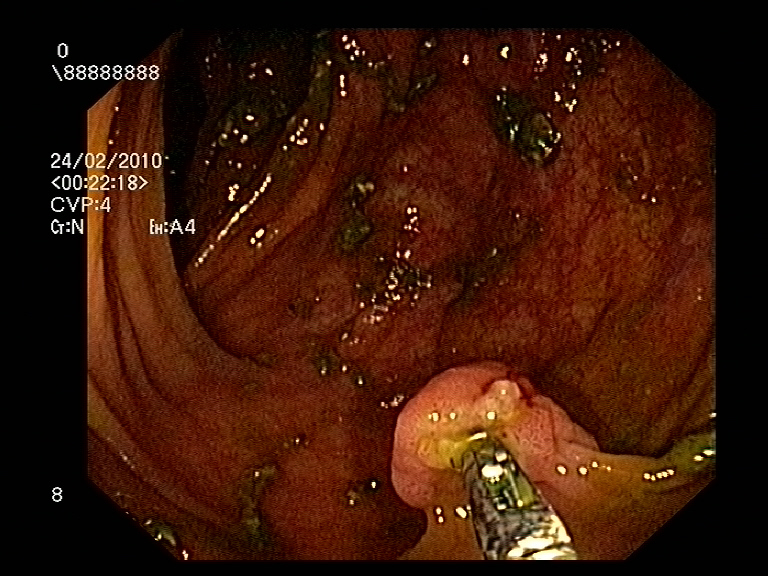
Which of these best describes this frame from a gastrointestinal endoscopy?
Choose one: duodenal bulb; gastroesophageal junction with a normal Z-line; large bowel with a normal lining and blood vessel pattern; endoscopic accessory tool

endoscopic accessory tool